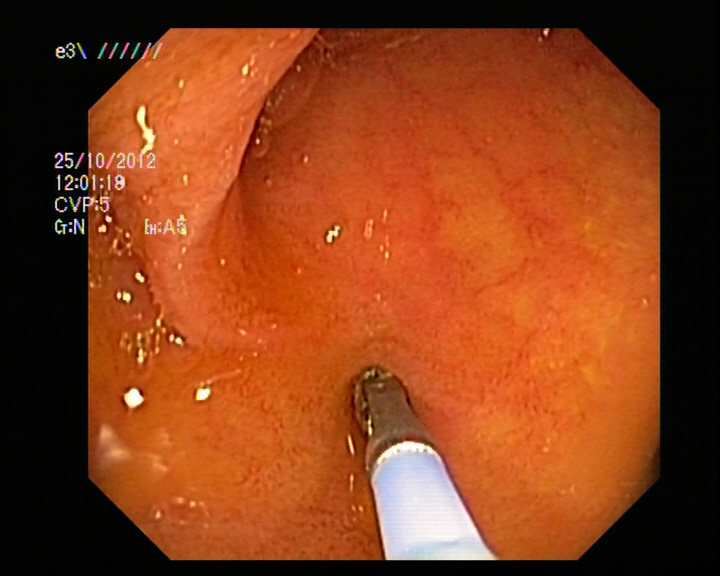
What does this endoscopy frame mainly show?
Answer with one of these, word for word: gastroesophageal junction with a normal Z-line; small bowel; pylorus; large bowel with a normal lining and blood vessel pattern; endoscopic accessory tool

endoscopic accessory tool